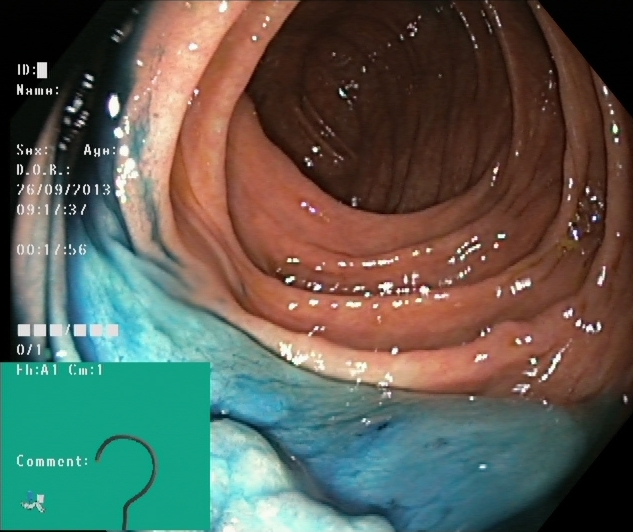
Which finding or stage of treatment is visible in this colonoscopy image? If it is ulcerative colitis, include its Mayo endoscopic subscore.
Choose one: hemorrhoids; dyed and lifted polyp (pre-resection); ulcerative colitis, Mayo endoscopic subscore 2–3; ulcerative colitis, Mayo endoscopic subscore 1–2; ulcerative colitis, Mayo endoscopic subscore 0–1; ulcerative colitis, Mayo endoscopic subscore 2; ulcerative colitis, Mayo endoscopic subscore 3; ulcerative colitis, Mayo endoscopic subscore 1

dyed and lifted polyp (pre-resection)